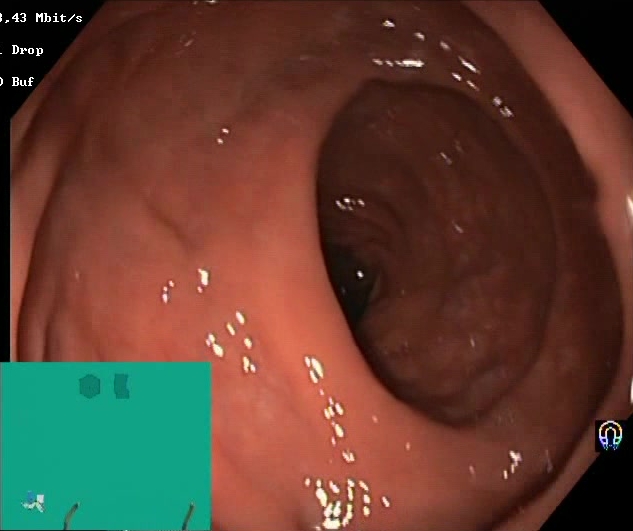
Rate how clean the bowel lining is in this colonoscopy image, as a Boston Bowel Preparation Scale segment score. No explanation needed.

Boston Bowel Preparation Scale score 2–3 (adequate preparation)